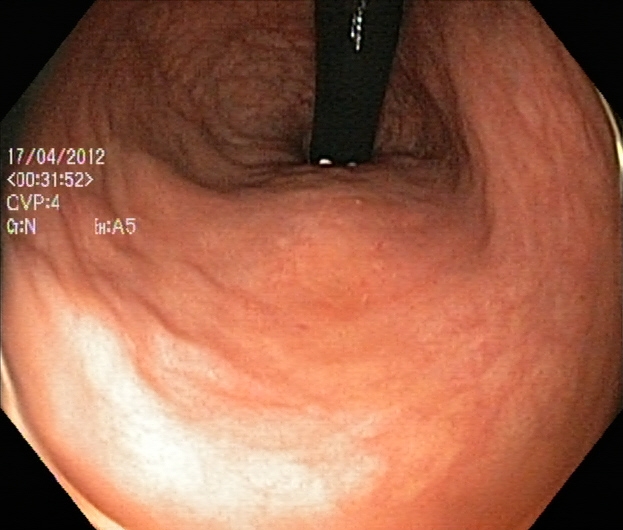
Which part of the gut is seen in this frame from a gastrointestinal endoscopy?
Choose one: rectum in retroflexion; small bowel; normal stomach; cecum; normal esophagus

rectum in retroflexion